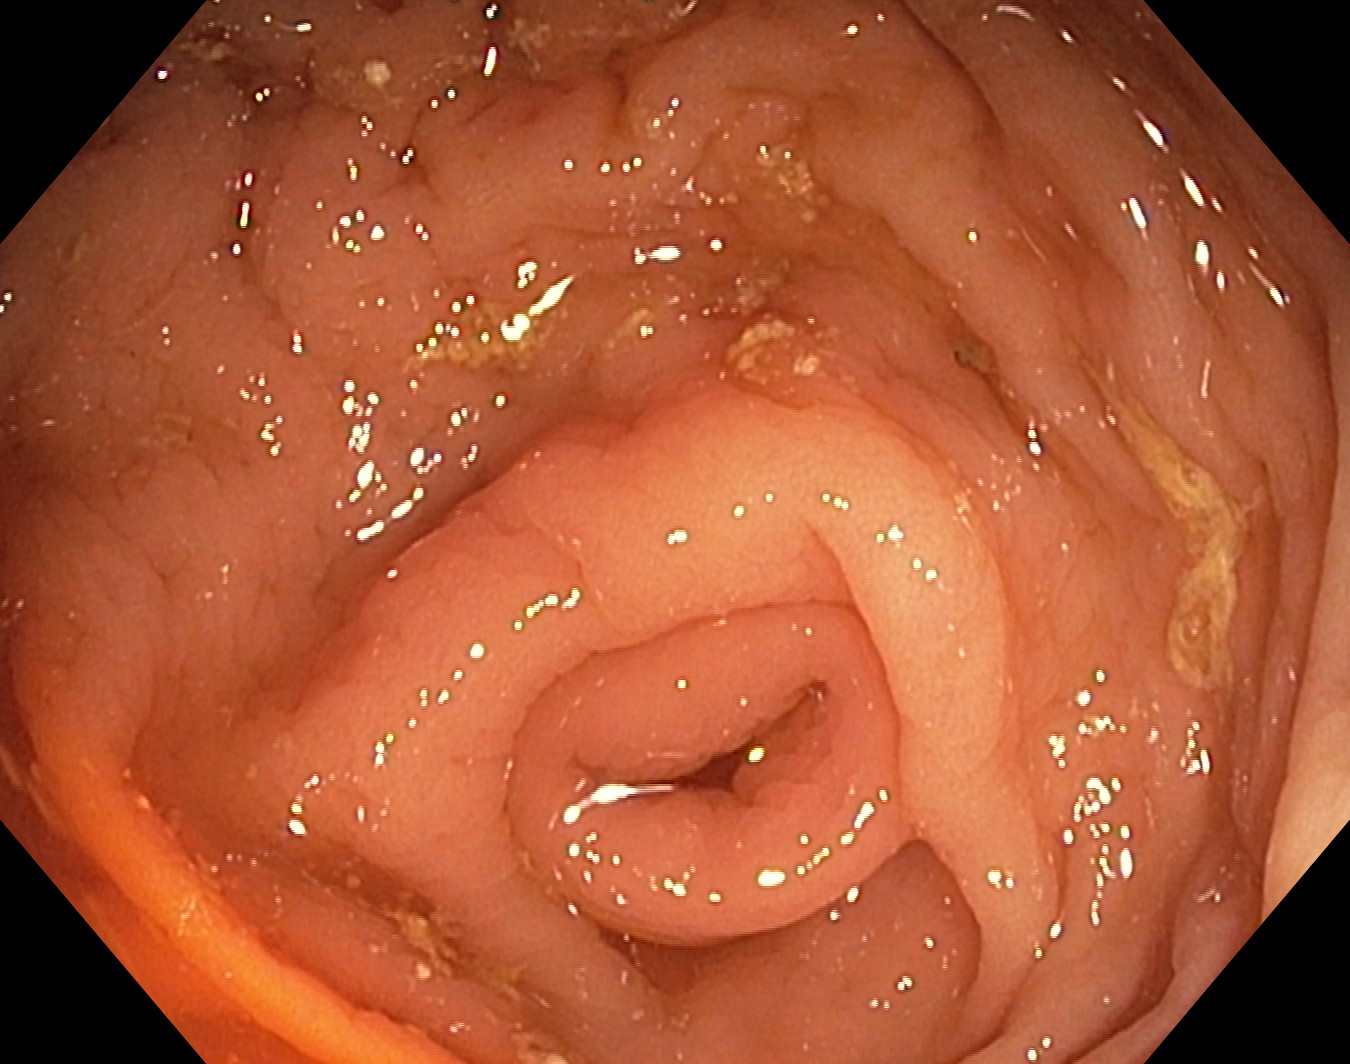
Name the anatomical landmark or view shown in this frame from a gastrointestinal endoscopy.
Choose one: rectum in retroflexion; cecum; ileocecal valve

cecum